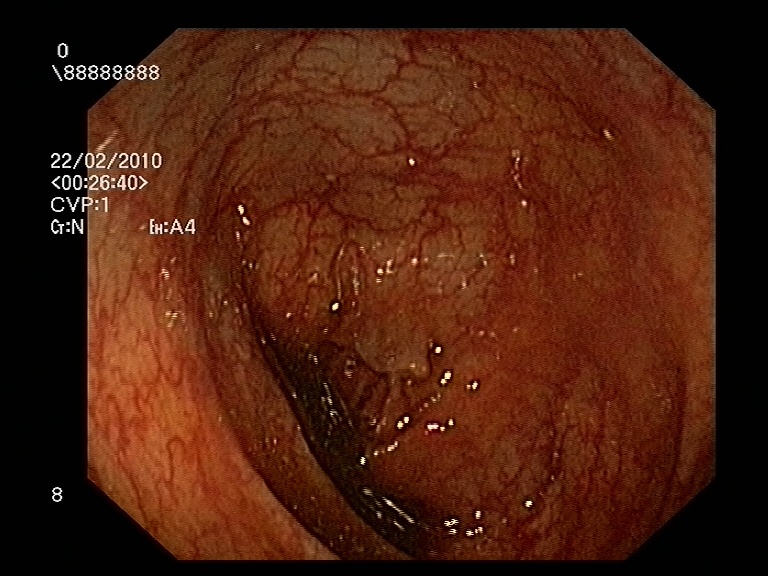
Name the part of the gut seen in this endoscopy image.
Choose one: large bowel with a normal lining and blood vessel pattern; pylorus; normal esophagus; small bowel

large bowel with a normal lining and blood vessel pattern